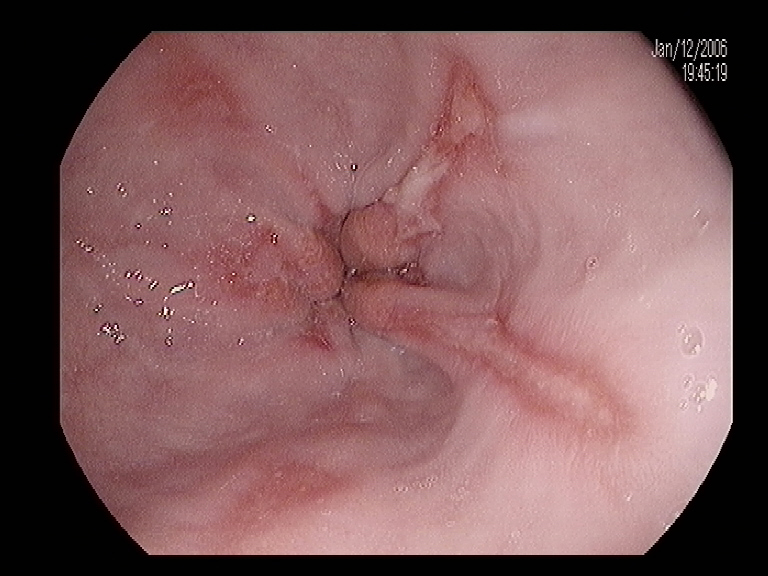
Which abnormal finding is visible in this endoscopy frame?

esophagitis